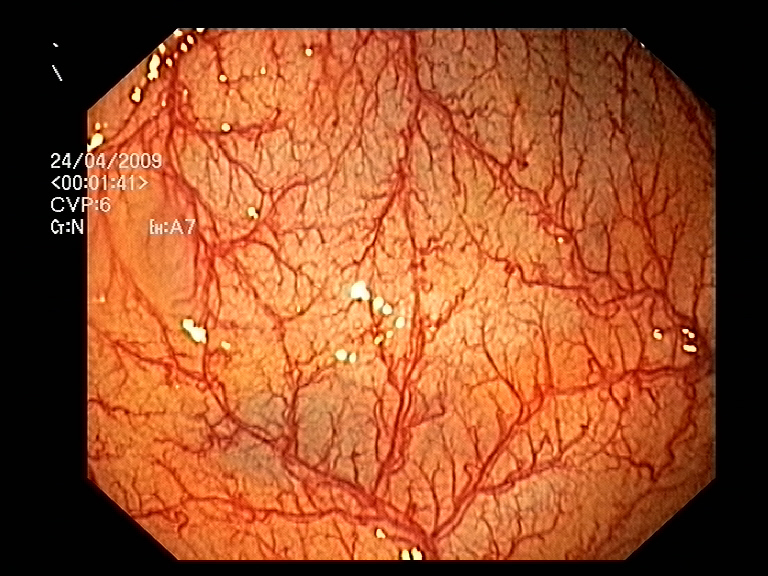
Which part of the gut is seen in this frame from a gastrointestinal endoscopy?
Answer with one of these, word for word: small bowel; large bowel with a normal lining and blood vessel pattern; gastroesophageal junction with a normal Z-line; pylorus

large bowel with a normal lining and blood vessel pattern